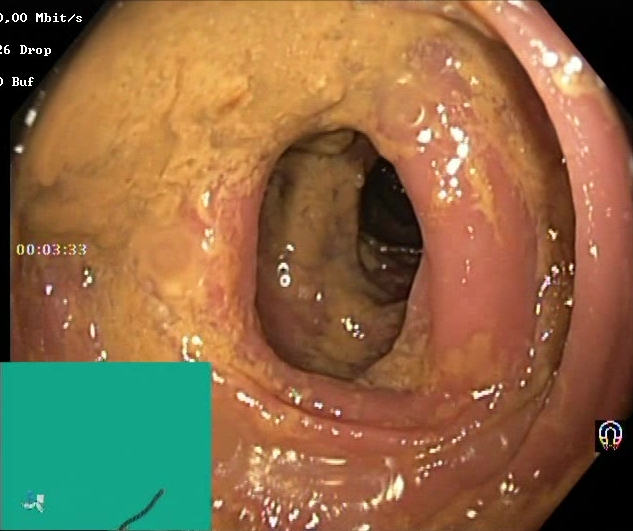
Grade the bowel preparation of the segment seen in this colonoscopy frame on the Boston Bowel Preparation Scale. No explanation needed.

Boston Bowel Preparation Scale score 0–1 (inadequate preparation)